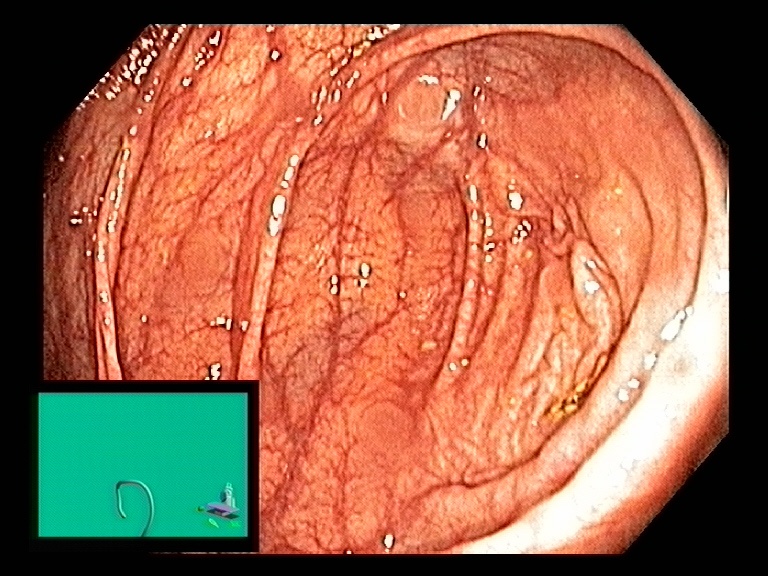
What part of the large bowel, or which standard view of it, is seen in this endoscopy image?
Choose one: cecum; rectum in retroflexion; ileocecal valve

cecum